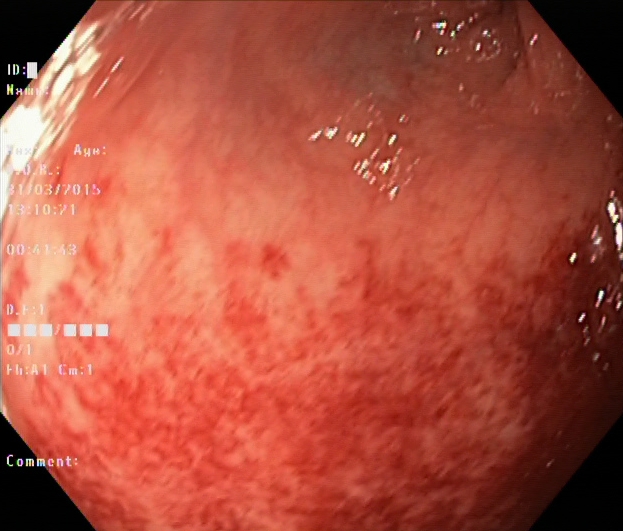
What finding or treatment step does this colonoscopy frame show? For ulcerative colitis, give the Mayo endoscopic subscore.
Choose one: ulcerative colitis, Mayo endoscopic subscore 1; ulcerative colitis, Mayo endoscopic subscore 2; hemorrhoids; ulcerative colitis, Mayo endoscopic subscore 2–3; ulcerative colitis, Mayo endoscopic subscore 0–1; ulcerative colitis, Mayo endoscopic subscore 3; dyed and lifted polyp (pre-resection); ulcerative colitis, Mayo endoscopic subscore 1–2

ulcerative colitis, Mayo endoscopic subscore 2